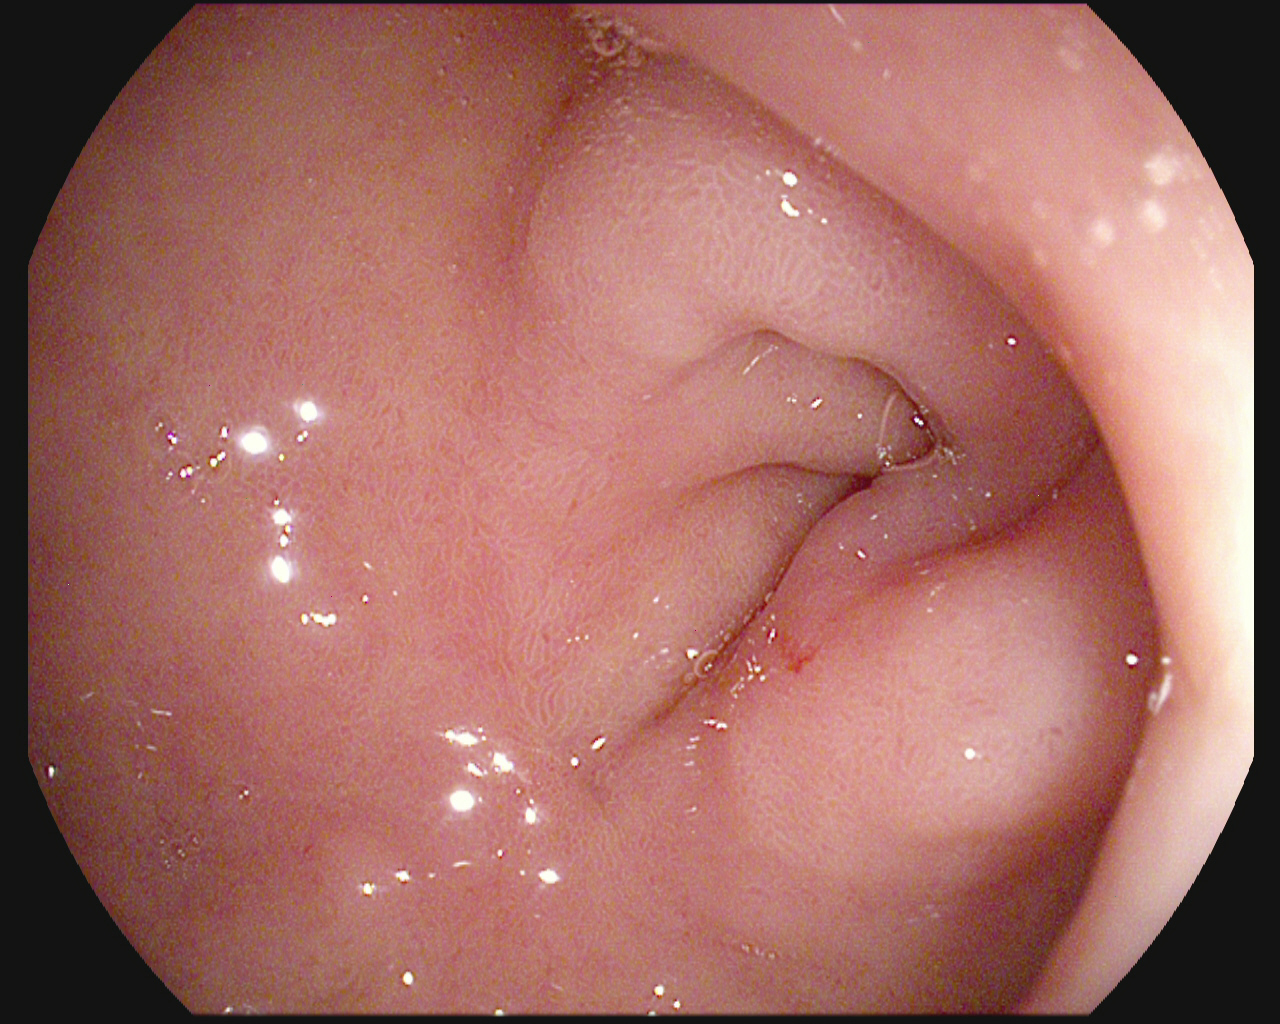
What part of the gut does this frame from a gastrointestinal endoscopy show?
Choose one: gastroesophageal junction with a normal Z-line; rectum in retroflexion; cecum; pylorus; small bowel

pylorus